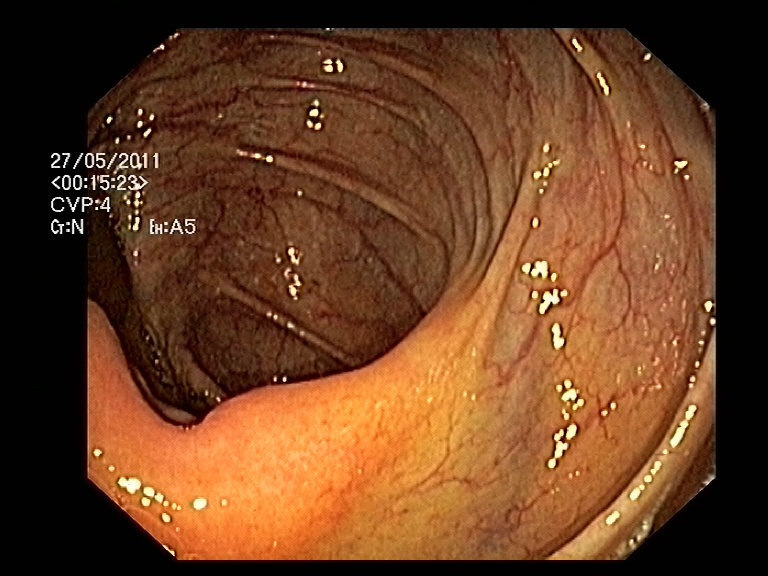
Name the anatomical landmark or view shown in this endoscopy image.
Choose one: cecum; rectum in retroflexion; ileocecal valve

ileocecal valve